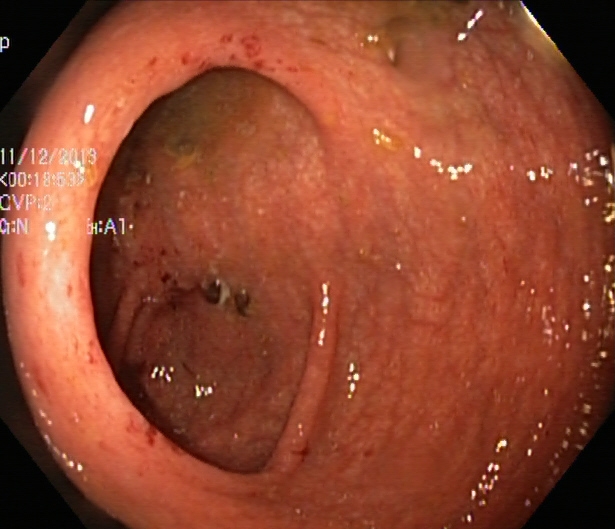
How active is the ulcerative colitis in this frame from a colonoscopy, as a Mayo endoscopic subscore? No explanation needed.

ulcerative colitis, Mayo endoscopic subscore 1